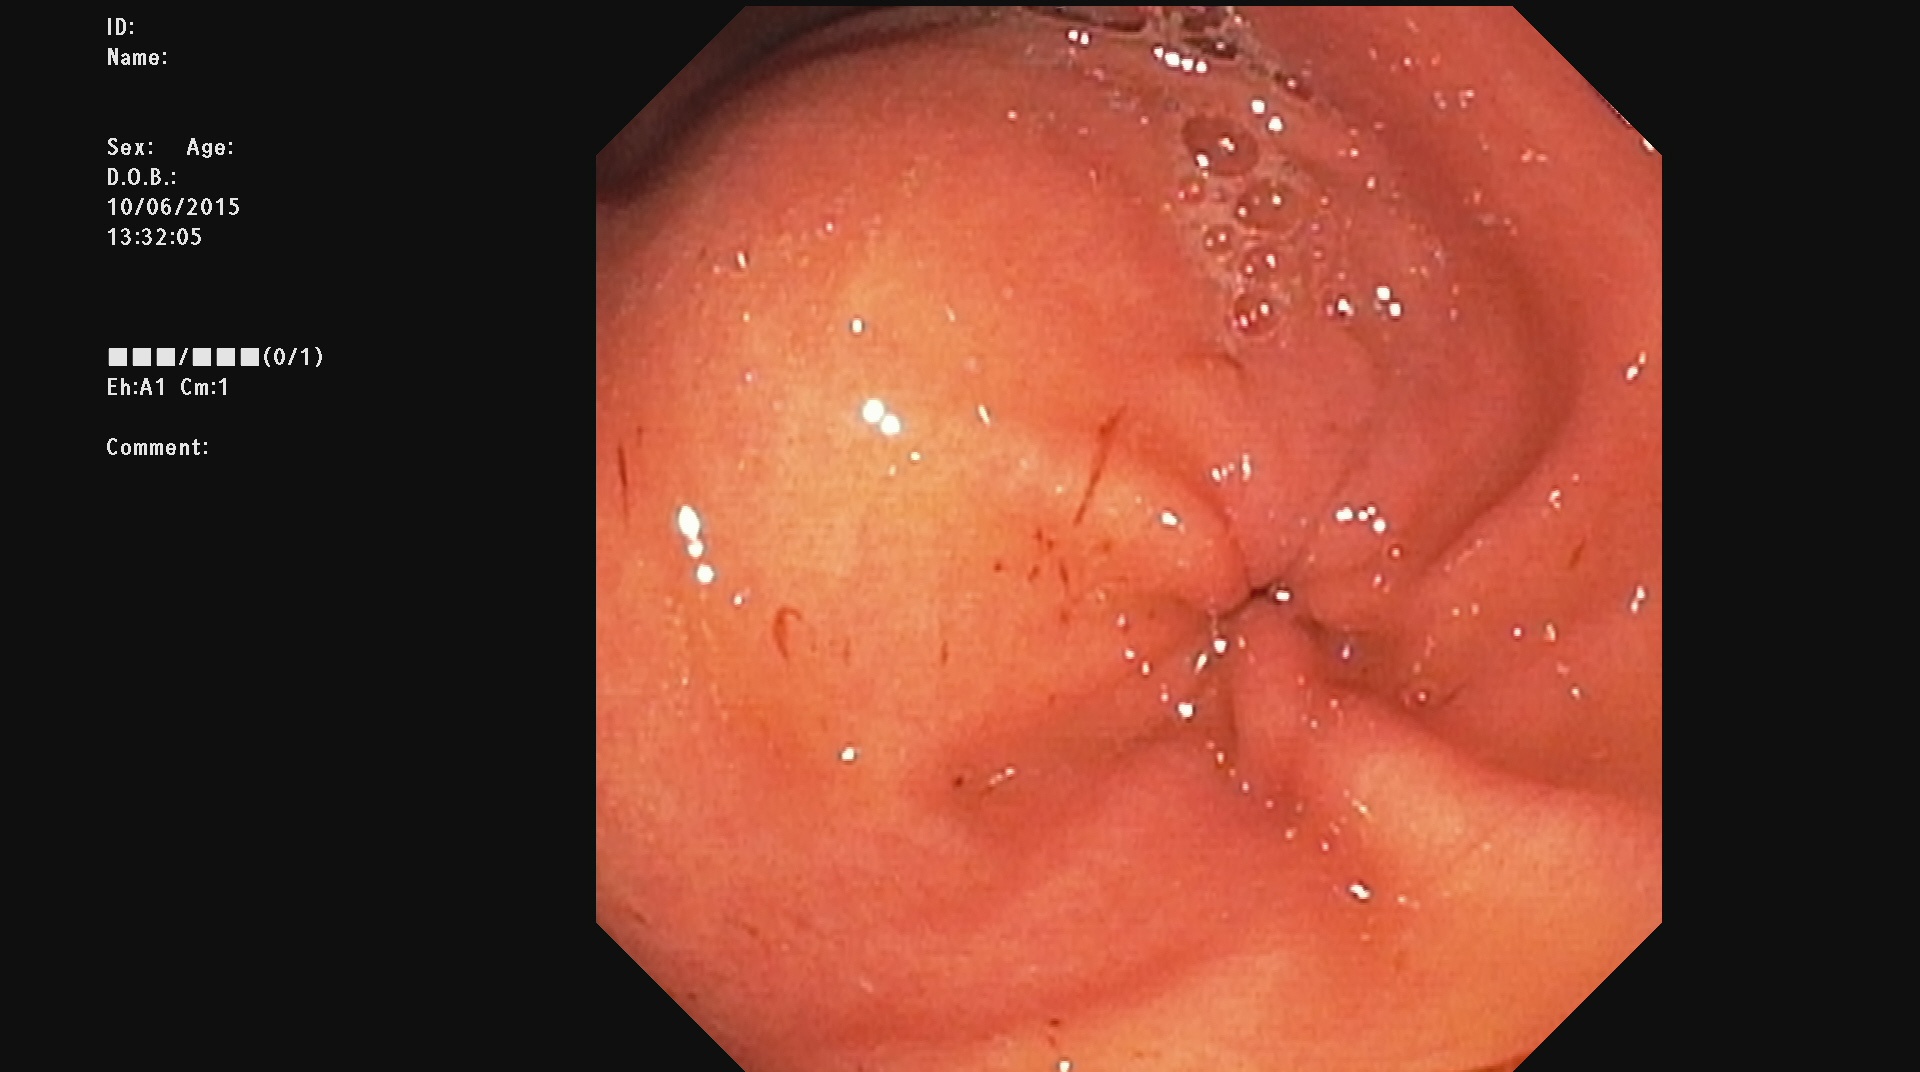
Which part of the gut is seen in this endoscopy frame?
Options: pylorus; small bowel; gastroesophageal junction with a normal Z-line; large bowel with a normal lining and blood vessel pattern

pylorus